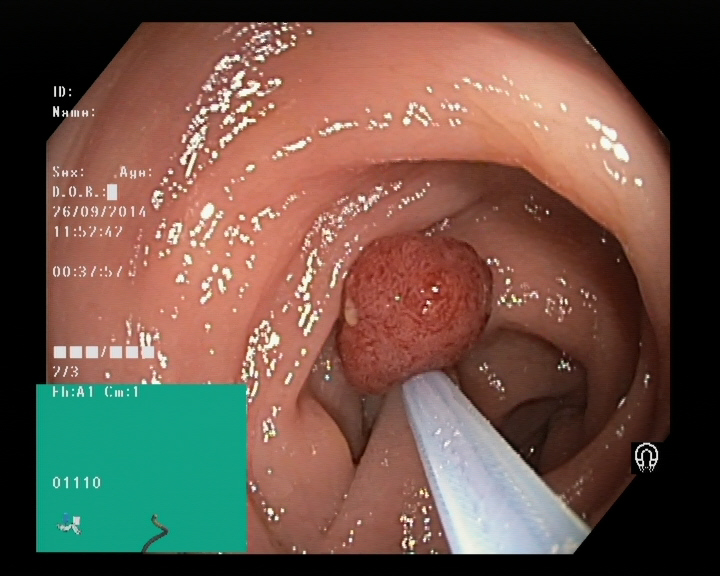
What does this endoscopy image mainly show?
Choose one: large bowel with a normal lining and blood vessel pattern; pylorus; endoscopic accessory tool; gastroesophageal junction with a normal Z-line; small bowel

endoscopic accessory tool